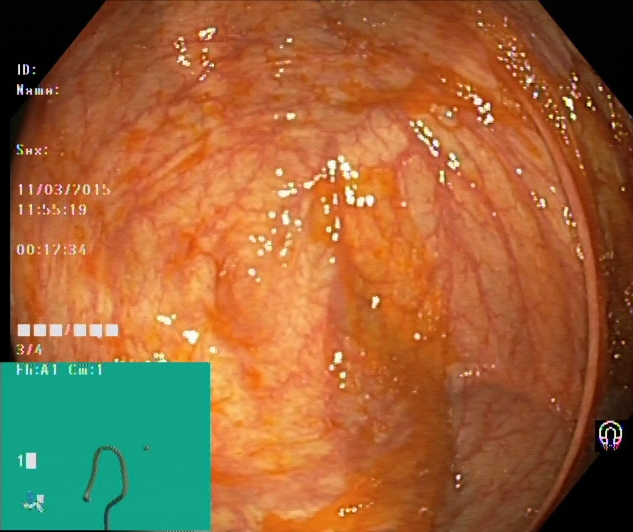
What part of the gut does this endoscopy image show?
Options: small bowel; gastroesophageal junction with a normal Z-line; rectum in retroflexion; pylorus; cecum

cecum